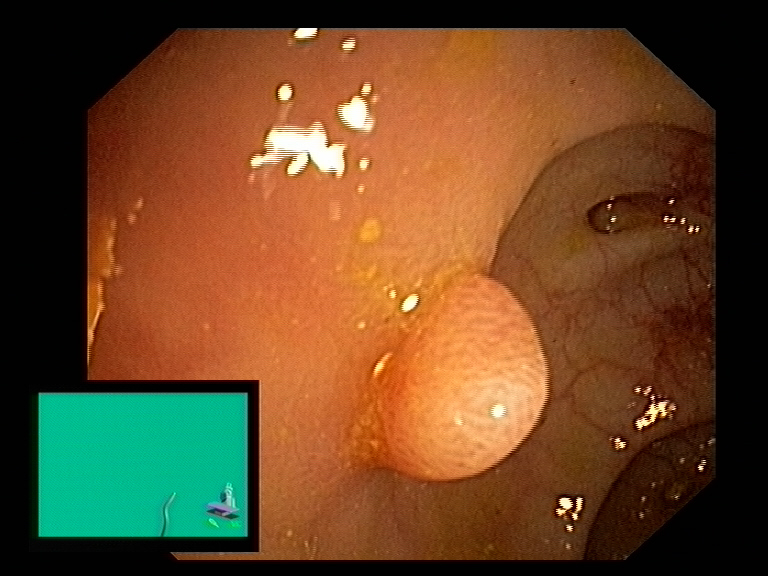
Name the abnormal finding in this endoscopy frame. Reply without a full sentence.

colon polyp